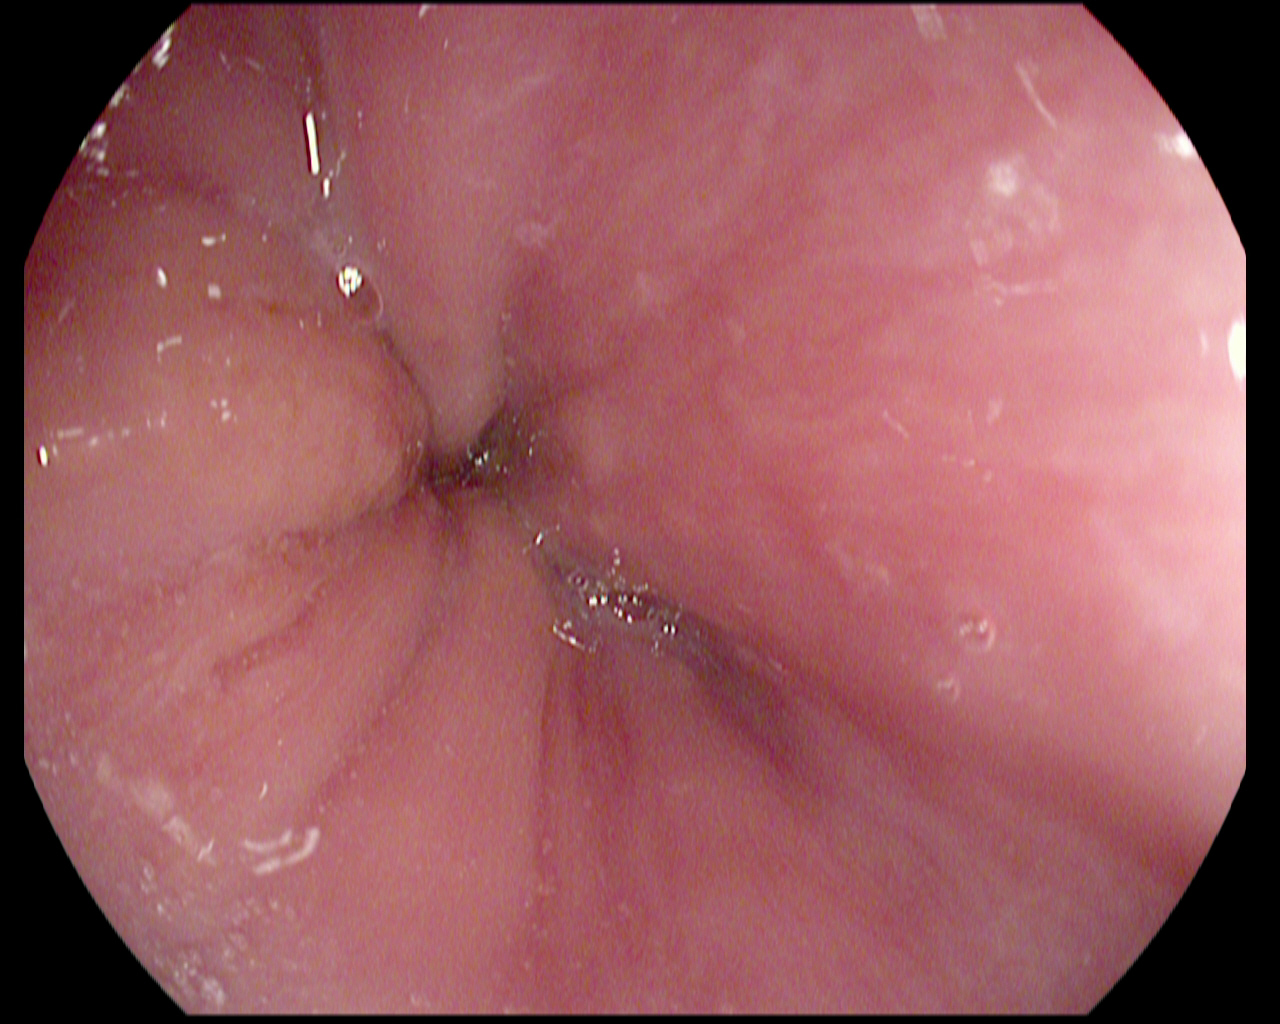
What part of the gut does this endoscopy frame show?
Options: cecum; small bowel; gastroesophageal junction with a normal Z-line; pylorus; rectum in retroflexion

gastroesophageal junction with a normal Z-line